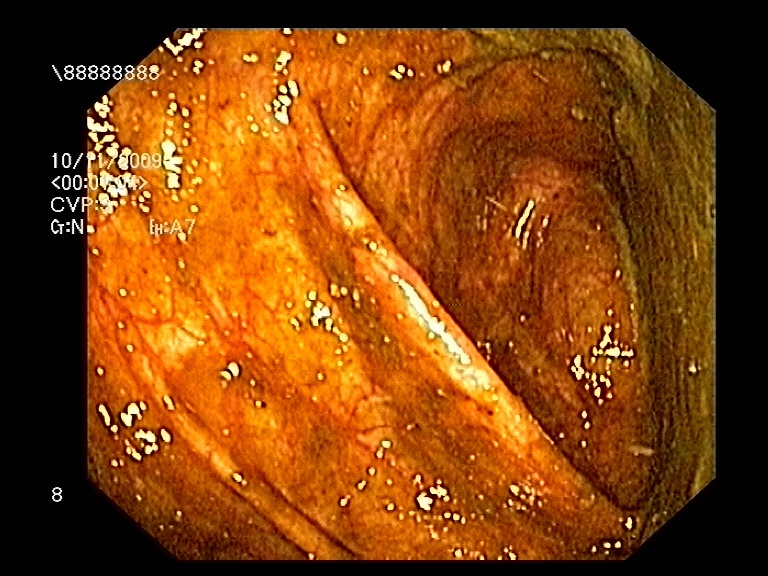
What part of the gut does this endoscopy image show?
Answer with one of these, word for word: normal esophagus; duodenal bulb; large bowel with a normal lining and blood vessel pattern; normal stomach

large bowel with a normal lining and blood vessel pattern